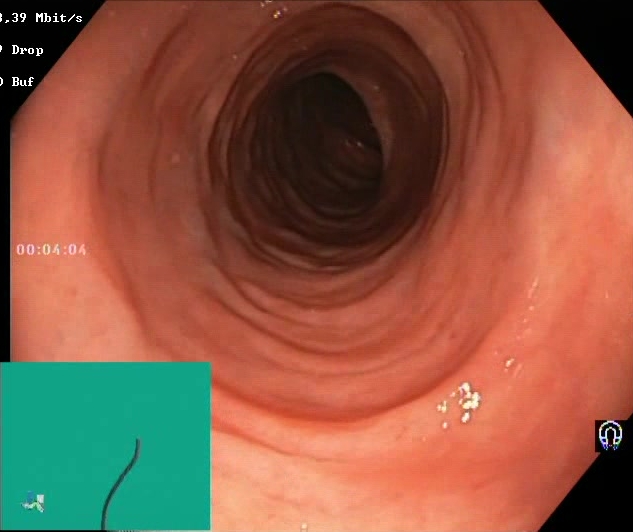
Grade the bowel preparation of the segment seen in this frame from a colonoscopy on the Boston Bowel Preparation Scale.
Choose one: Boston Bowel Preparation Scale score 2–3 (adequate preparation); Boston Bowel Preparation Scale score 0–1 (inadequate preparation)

Boston Bowel Preparation Scale score 2–3 (adequate preparation)